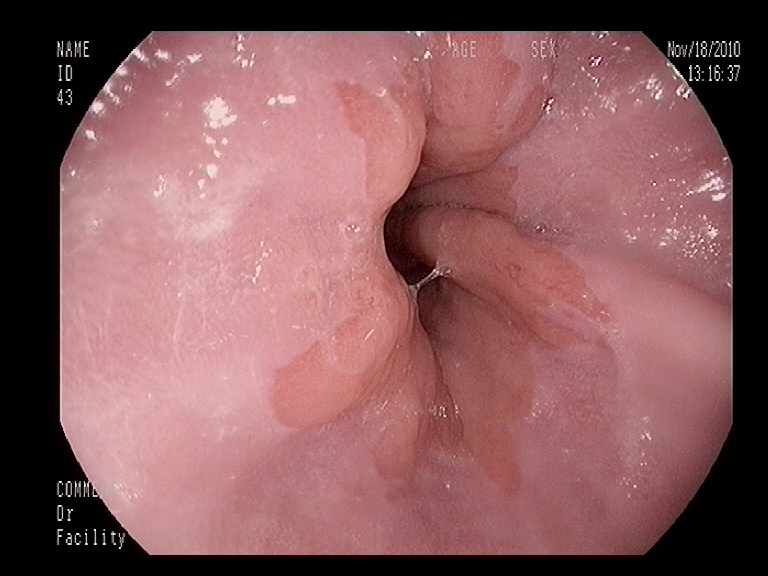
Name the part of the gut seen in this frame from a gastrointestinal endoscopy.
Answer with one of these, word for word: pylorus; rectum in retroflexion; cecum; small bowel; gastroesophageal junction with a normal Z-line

gastroesophageal junction with a normal Z-line